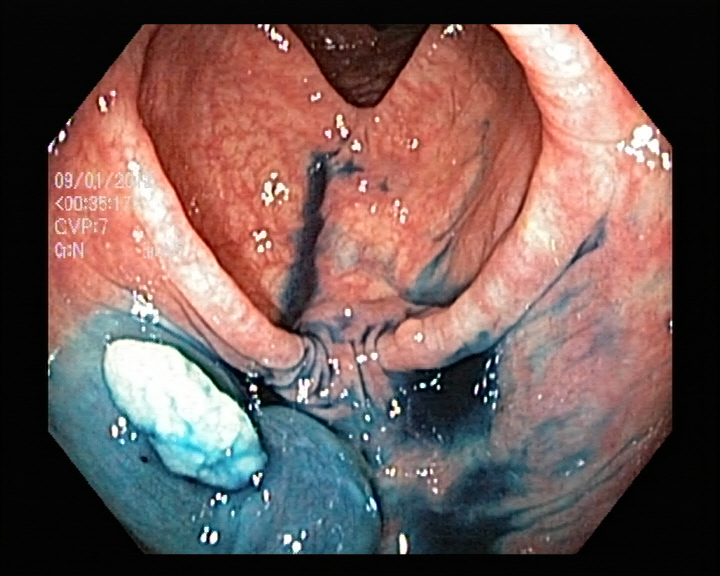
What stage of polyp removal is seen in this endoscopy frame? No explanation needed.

dyed and lifted polyp (pre-resection)